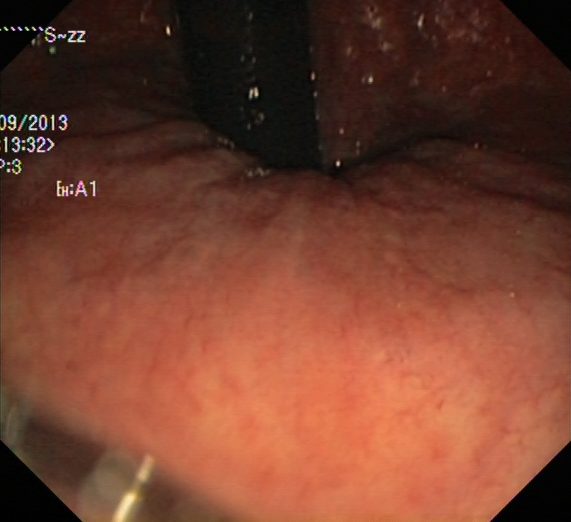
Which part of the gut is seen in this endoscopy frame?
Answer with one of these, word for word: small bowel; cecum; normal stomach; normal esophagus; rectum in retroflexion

rectum in retroflexion